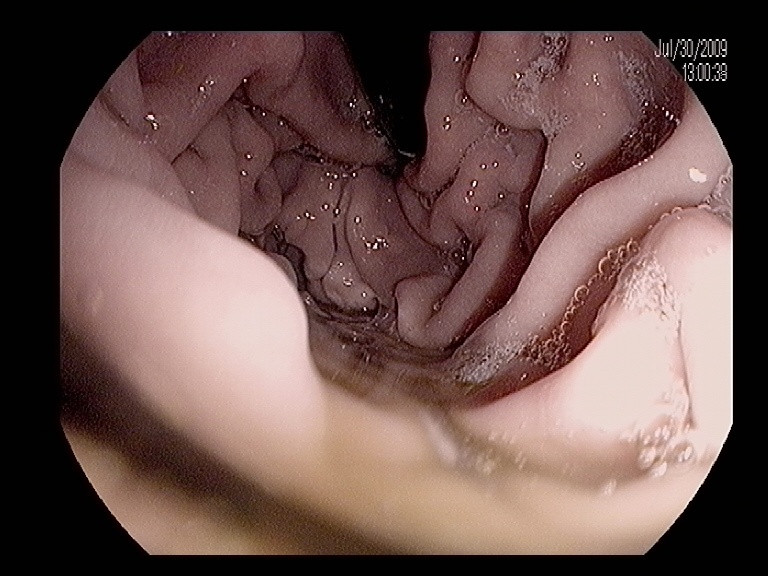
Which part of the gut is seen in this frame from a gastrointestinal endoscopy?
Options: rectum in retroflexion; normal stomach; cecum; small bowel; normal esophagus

normal stomach